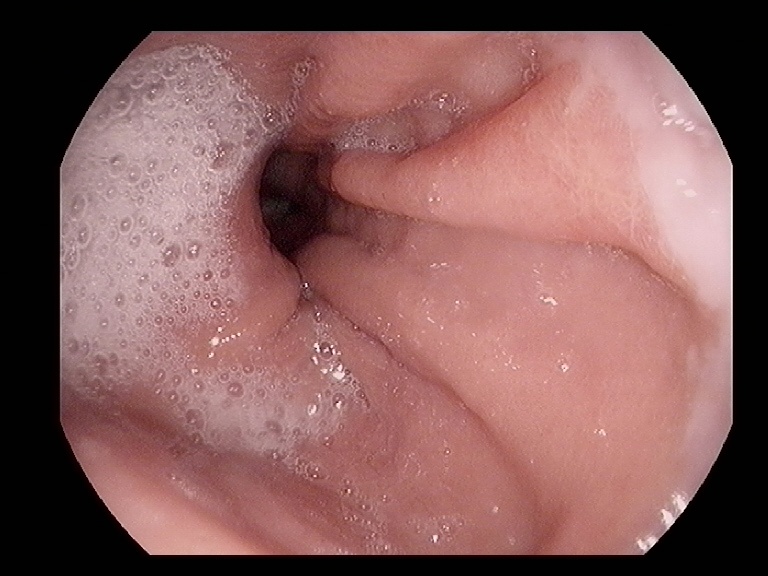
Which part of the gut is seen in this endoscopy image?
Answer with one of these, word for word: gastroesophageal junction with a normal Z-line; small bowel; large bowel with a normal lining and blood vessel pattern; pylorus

gastroesophageal junction with a normal Z-line